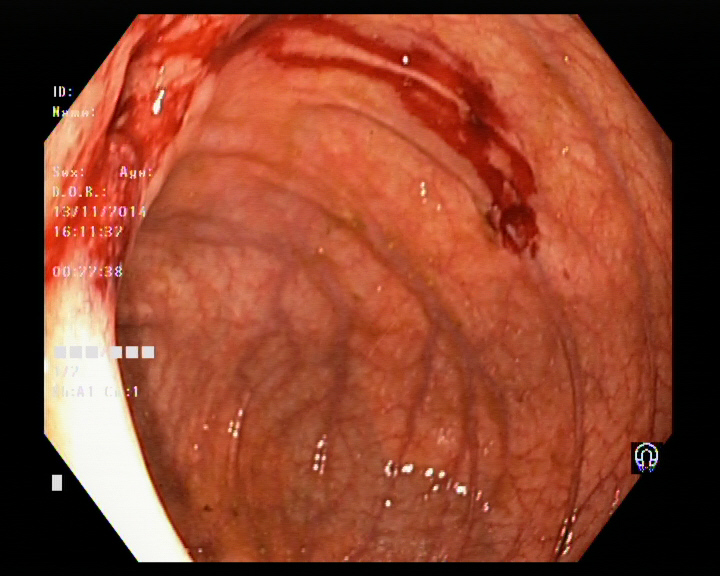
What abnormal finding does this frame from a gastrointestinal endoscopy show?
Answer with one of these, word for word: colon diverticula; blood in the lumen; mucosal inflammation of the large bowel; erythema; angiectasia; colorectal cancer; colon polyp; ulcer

blood in the lumen